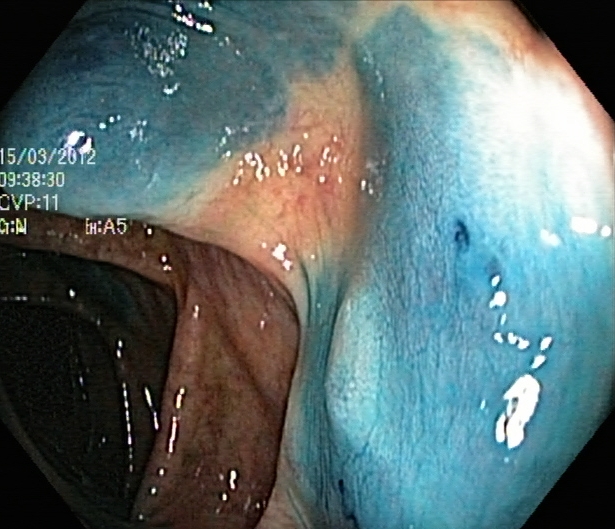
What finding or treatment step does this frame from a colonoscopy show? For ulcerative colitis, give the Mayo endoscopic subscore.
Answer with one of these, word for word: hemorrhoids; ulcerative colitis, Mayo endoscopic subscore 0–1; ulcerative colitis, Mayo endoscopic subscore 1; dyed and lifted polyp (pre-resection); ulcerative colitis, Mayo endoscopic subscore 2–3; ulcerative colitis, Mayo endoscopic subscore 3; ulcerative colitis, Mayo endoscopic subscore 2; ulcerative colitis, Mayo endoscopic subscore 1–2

dyed and lifted polyp (pre-resection)